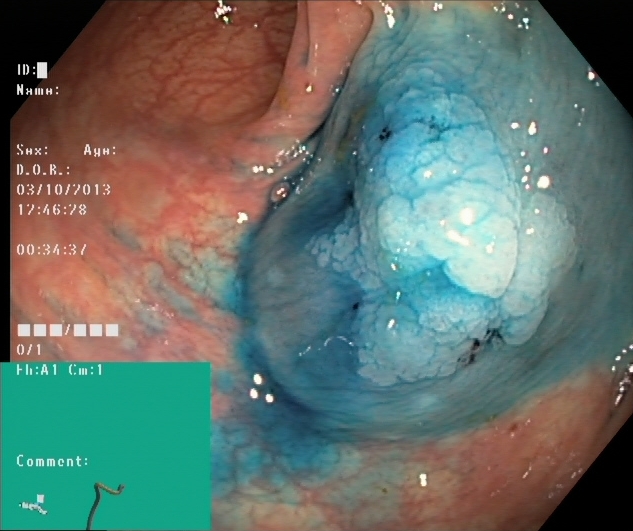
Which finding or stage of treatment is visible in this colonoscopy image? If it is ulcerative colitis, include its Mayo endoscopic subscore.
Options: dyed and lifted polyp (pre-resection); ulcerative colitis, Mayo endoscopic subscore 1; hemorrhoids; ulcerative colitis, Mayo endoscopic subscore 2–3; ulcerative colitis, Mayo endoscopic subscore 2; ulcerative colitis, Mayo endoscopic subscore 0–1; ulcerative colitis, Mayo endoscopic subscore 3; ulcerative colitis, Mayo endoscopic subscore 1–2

dyed and lifted polyp (pre-resection)